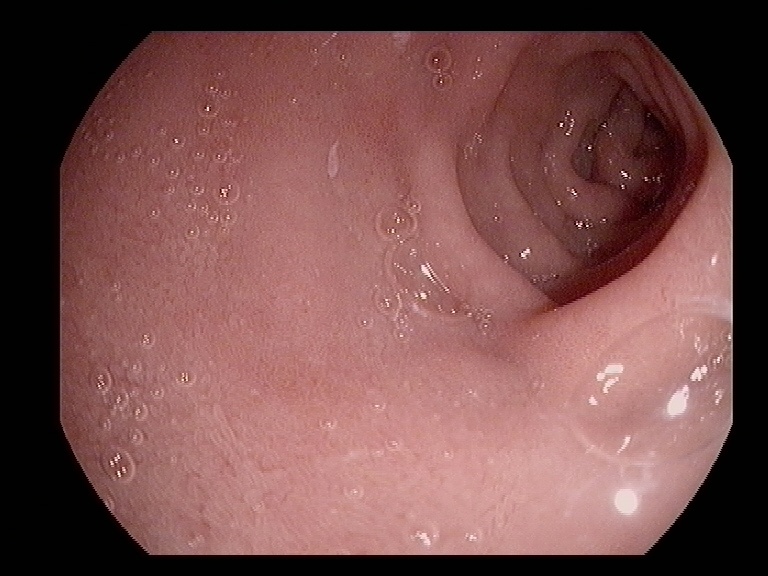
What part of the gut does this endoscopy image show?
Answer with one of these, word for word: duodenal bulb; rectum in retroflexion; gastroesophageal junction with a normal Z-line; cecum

duodenal bulb